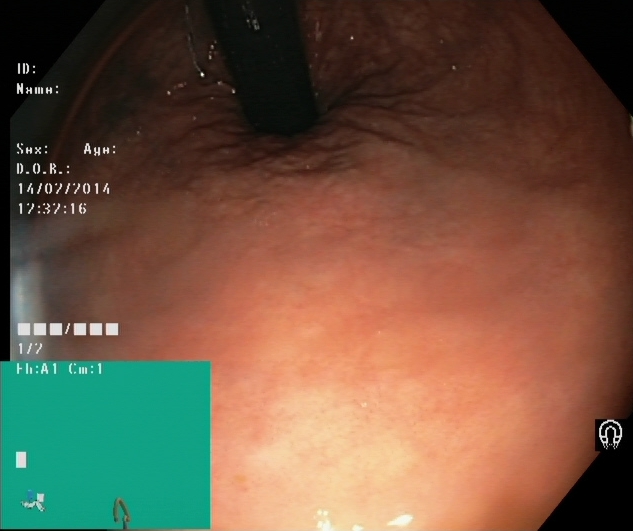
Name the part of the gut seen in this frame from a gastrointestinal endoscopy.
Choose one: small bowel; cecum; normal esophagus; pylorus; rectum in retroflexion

rectum in retroflexion